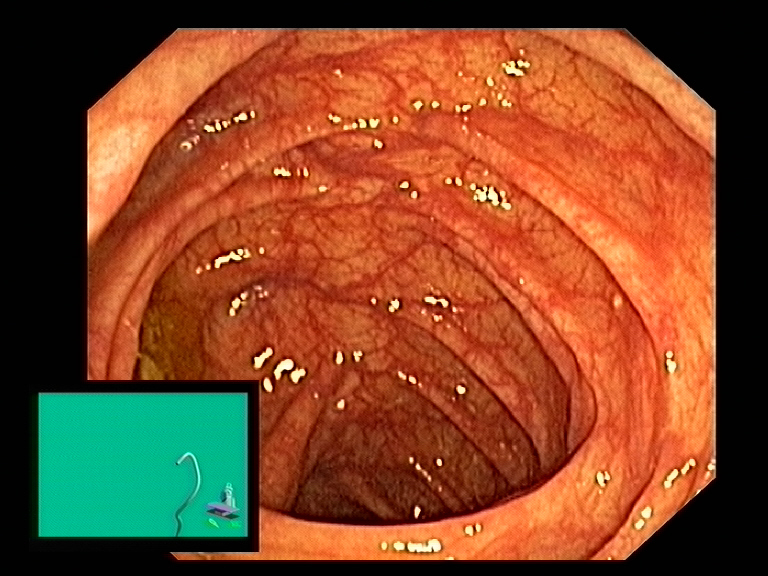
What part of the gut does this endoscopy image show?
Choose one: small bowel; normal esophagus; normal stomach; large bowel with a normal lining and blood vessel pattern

large bowel with a normal lining and blood vessel pattern